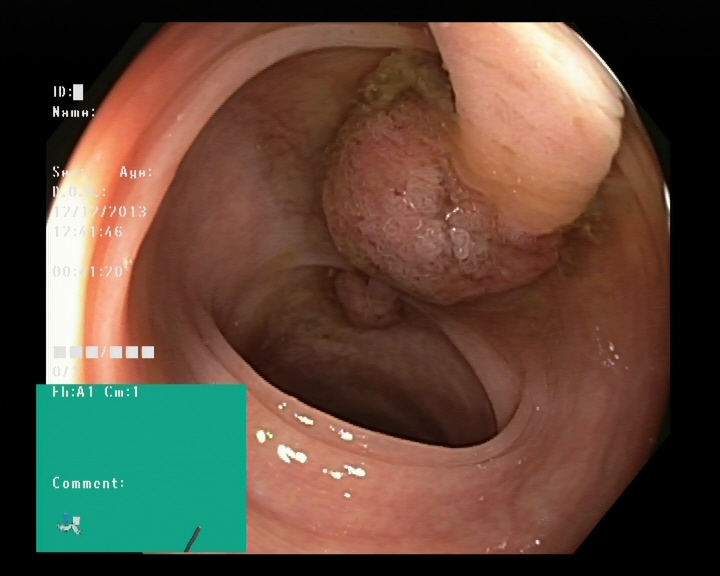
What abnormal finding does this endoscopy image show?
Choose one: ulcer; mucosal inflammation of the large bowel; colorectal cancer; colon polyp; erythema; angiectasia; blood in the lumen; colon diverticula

colon polyp